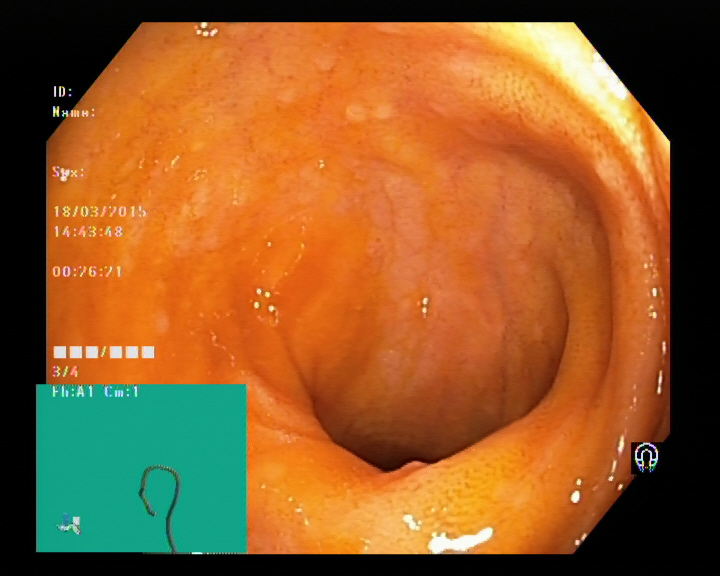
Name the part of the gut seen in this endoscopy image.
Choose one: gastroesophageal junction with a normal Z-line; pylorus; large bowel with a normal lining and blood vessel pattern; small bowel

large bowel with a normal lining and blood vessel pattern